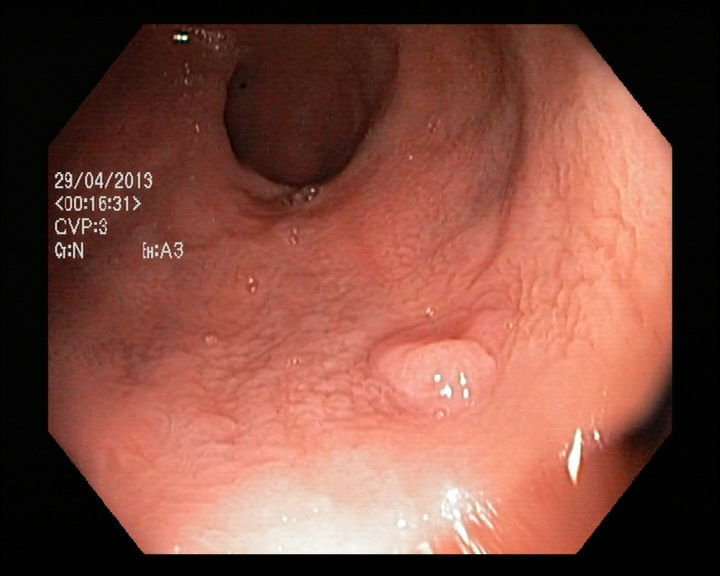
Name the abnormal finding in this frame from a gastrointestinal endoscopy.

colon polyp